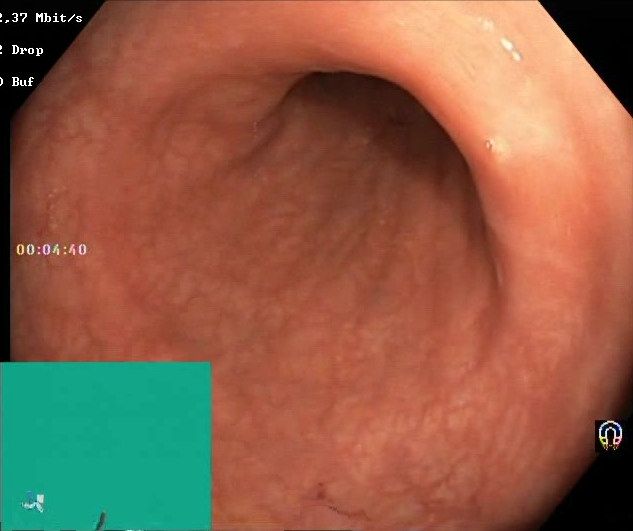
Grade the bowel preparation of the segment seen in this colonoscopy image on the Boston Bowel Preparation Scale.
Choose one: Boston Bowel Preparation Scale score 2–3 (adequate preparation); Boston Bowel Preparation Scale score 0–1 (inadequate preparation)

Boston Bowel Preparation Scale score 2–3 (adequate preparation)